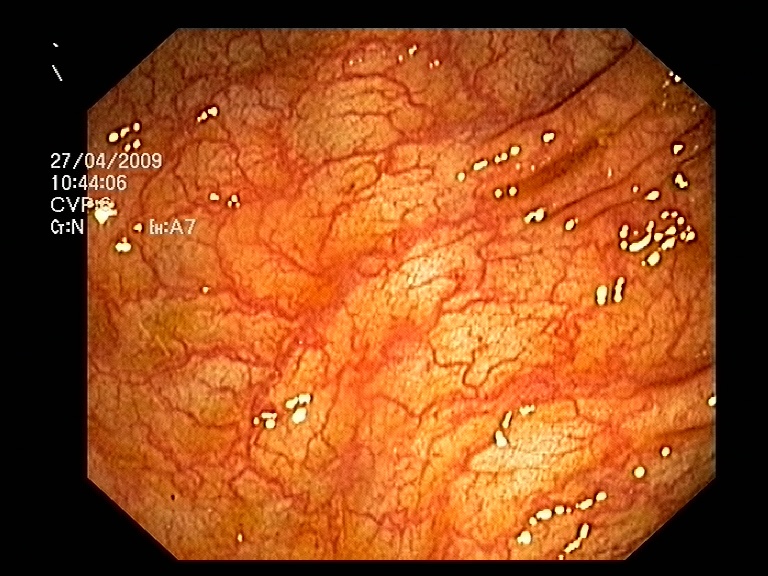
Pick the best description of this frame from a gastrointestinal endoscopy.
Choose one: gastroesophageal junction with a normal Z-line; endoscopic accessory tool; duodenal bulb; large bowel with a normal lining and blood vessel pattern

large bowel with a normal lining and blood vessel pattern